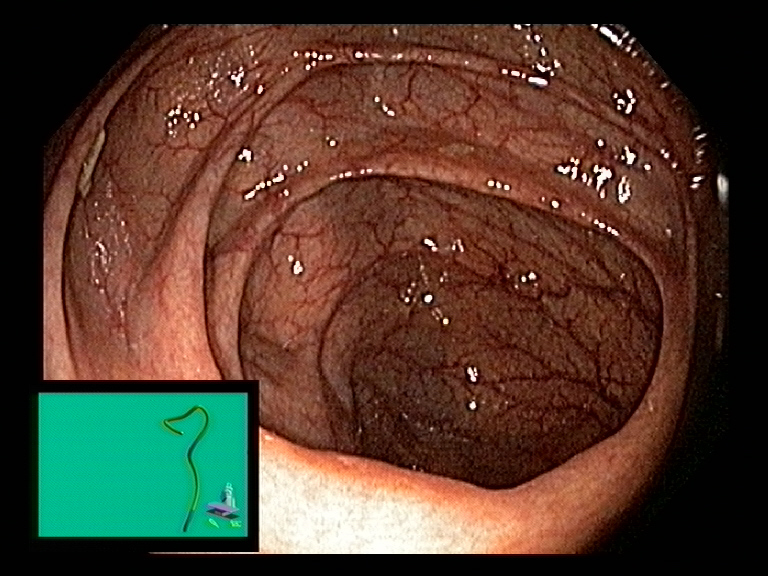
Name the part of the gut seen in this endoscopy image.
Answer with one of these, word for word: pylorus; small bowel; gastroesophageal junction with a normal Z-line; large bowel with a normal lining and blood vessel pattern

large bowel with a normal lining and blood vessel pattern